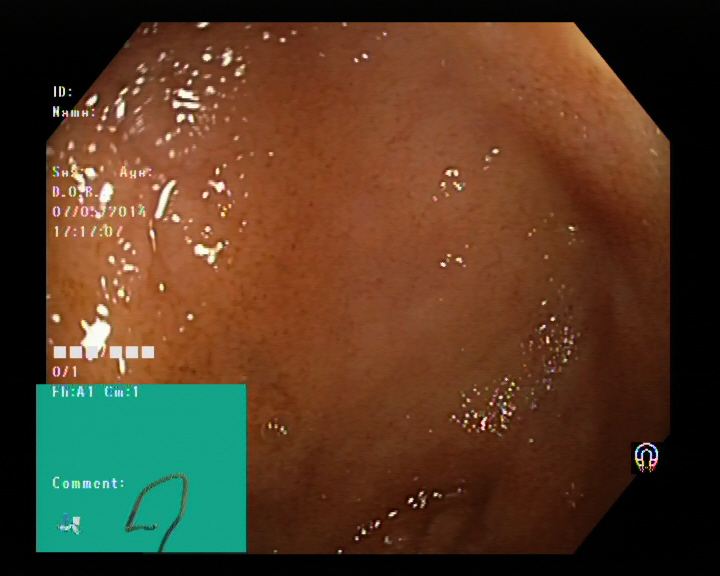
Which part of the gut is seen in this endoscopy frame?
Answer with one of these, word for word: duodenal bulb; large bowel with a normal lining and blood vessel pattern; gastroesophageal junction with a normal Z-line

large bowel with a normal lining and blood vessel pattern